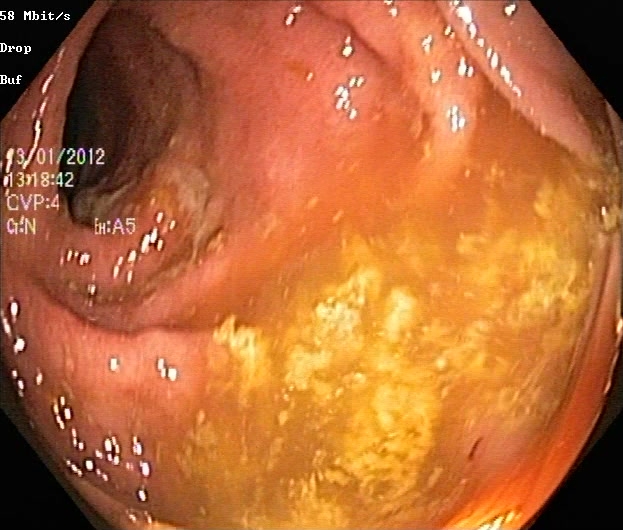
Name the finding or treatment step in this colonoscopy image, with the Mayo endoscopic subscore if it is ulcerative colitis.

ulcerative colitis, Mayo endoscopic subscore 2